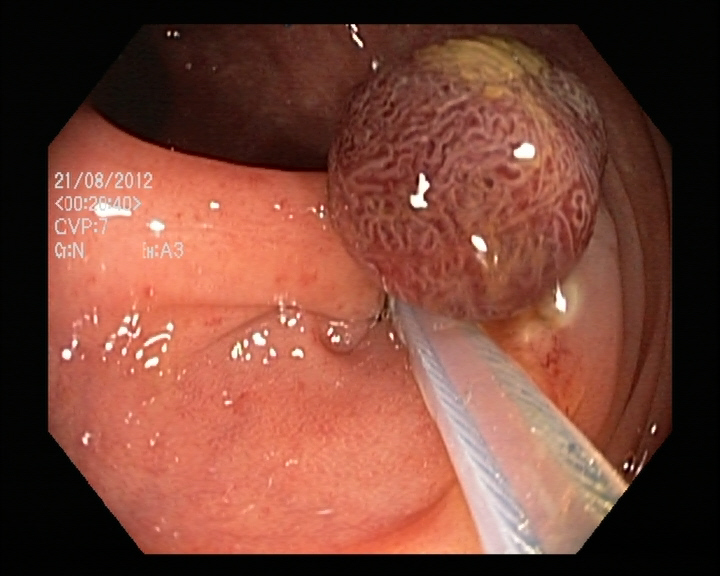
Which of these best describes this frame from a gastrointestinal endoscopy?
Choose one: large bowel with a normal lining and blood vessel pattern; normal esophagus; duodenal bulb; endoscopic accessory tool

endoscopic accessory tool